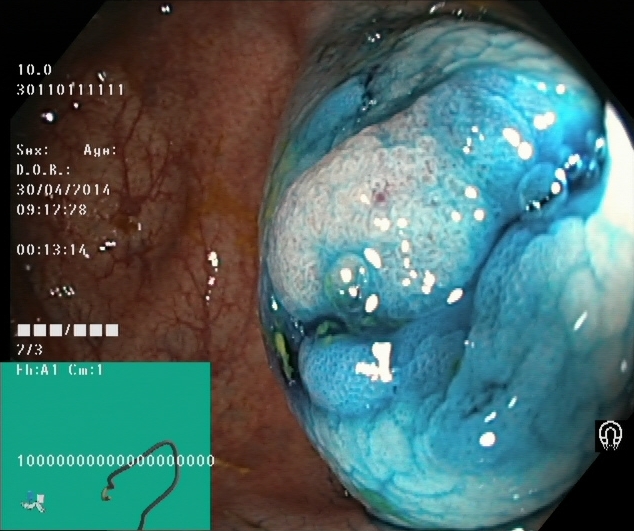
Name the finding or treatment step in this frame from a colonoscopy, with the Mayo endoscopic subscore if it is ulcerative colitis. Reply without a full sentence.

dyed and lifted polyp (pre-resection)